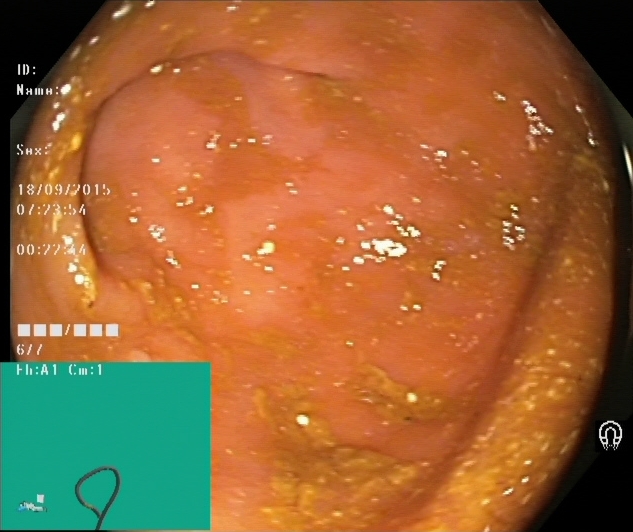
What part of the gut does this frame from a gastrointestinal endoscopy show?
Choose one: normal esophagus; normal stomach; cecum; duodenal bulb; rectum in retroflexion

cecum